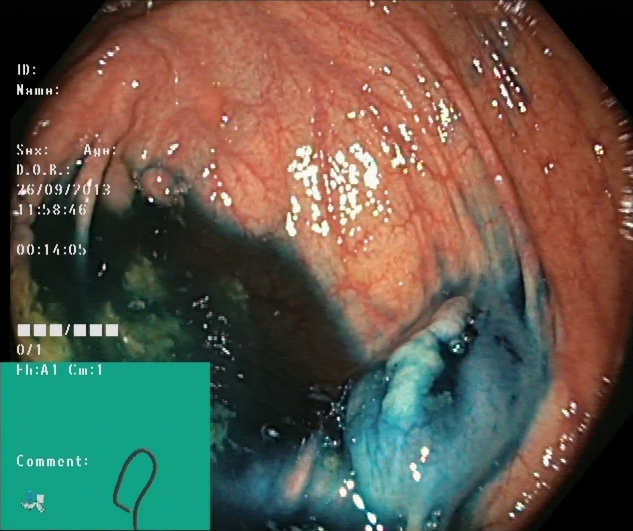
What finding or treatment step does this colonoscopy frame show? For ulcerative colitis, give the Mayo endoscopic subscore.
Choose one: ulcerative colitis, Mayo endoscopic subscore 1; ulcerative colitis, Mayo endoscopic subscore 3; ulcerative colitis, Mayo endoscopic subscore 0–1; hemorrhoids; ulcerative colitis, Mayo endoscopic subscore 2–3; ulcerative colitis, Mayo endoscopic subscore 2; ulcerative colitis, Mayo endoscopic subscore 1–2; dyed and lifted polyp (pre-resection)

dyed and lifted polyp (pre-resection)